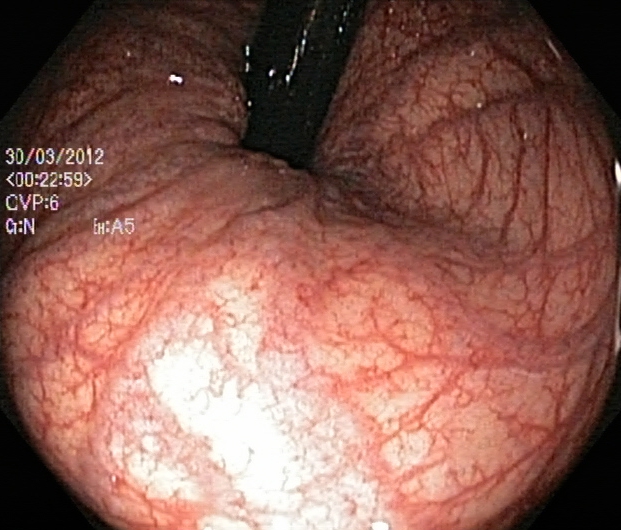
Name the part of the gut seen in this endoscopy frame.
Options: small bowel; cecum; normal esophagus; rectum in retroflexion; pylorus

rectum in retroflexion